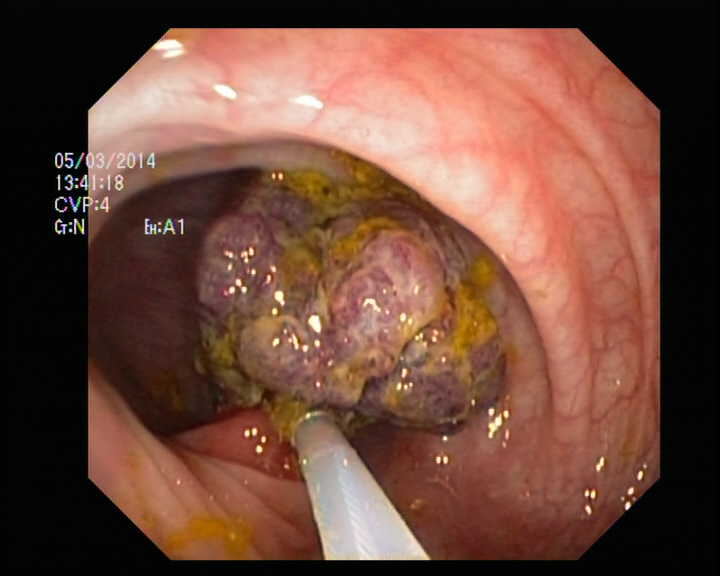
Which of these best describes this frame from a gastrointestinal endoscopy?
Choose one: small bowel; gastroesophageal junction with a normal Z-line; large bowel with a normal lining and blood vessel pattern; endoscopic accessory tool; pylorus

endoscopic accessory tool